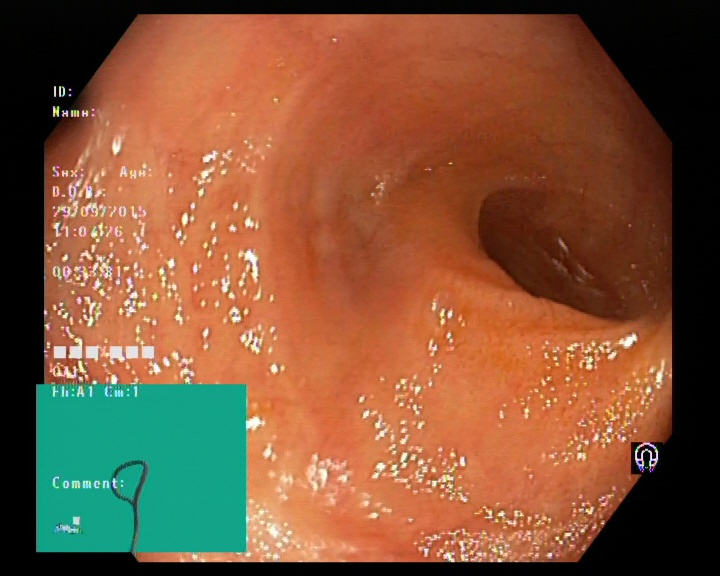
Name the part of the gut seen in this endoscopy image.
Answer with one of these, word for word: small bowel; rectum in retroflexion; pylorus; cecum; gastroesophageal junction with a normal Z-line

small bowel